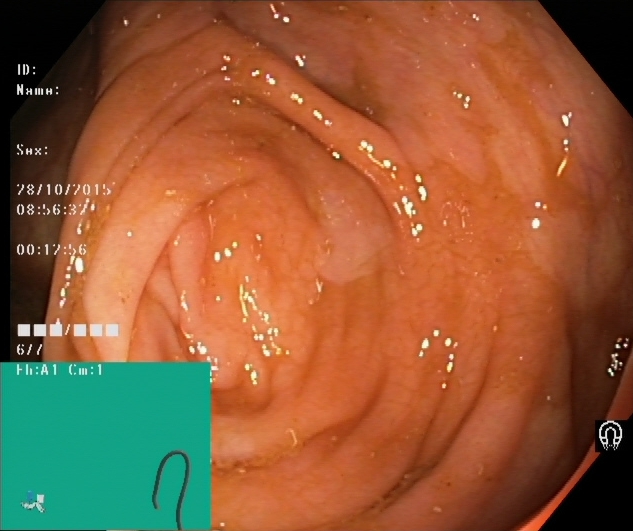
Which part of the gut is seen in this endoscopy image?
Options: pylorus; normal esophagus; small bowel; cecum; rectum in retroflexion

cecum